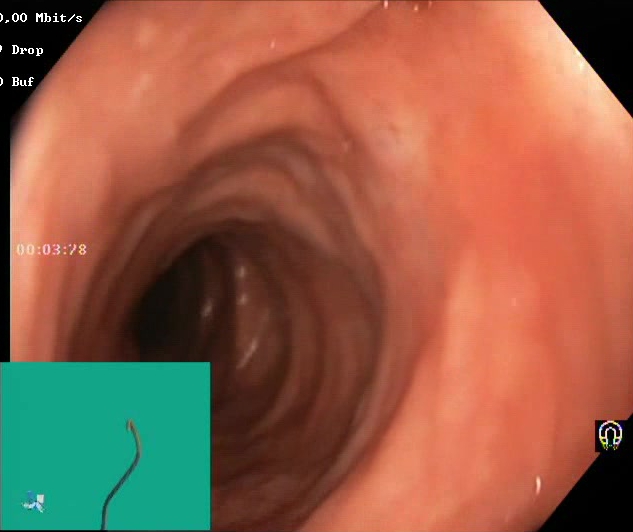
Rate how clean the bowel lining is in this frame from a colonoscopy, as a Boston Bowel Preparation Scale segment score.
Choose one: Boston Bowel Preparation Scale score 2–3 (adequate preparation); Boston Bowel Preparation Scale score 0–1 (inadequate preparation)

Boston Bowel Preparation Scale score 2–3 (adequate preparation)